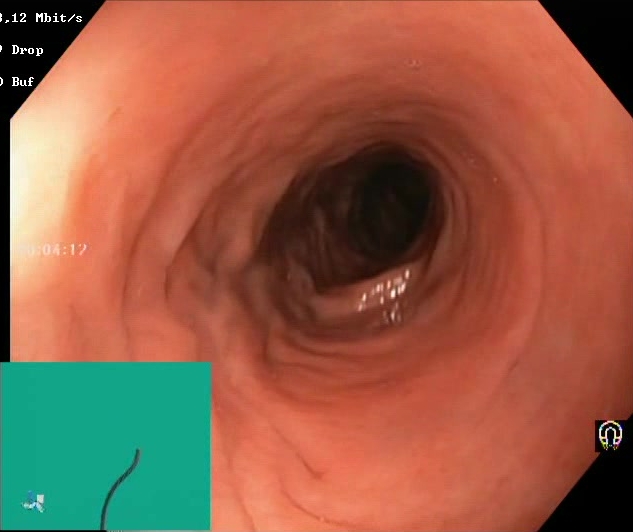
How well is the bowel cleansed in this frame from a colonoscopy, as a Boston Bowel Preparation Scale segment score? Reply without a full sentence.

Boston Bowel Preparation Scale score 2–3 (adequate preparation)